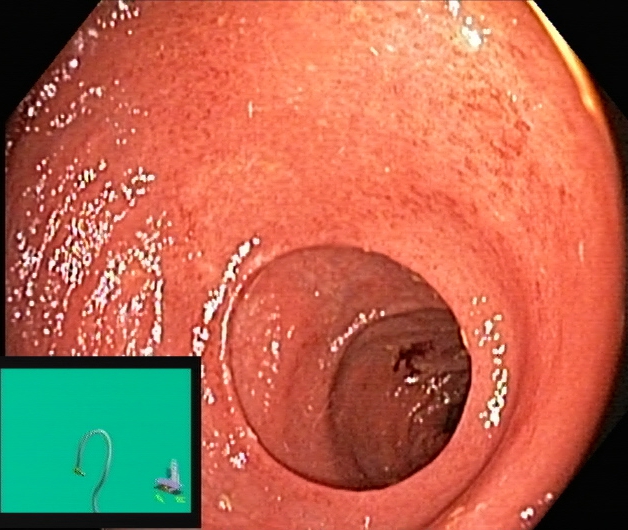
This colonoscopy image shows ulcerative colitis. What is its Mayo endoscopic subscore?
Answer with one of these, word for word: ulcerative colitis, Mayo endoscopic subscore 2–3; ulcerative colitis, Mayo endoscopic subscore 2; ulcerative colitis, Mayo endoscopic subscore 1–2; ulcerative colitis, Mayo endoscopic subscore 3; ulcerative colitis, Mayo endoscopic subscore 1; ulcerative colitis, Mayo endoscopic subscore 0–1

ulcerative colitis, Mayo endoscopic subscore 2